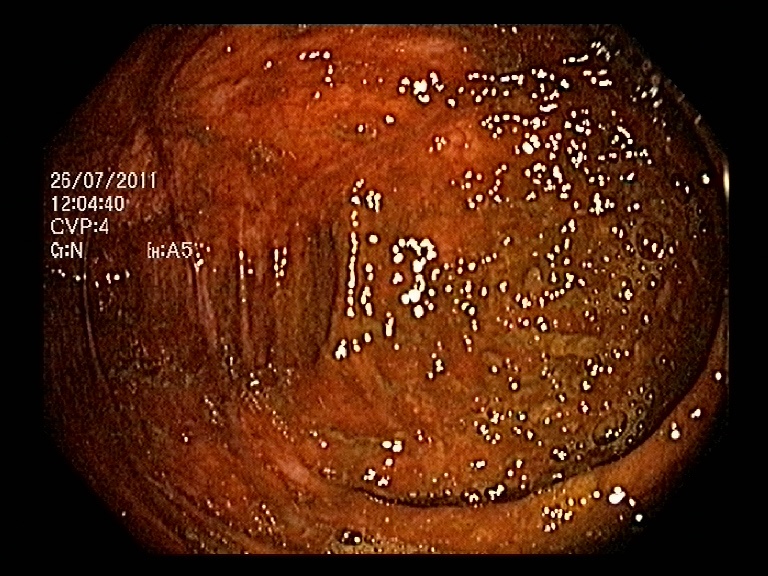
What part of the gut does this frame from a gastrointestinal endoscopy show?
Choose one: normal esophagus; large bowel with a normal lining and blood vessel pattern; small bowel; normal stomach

large bowel with a normal lining and blood vessel pattern